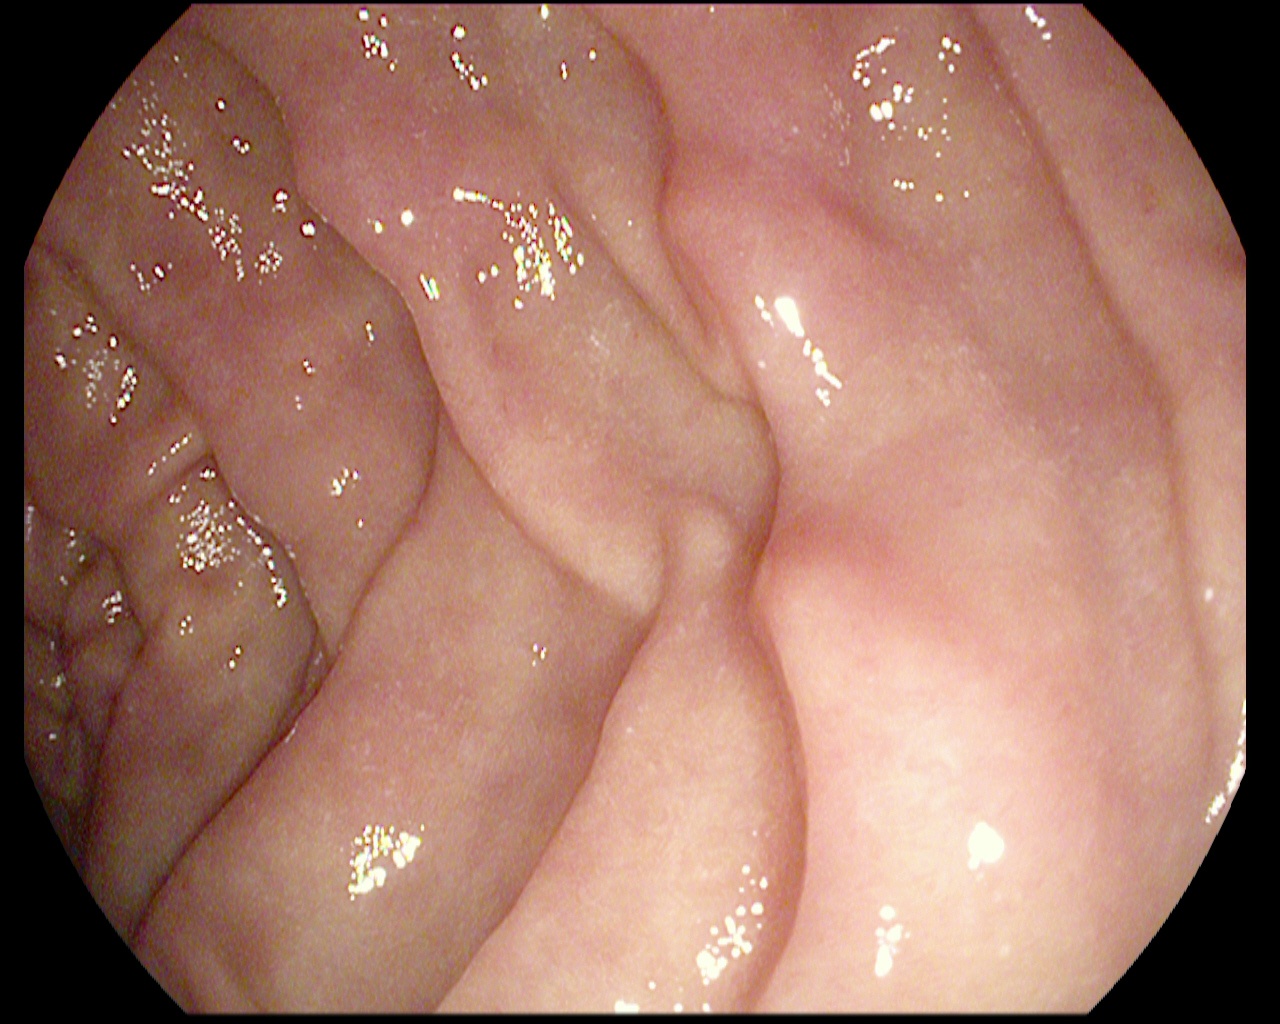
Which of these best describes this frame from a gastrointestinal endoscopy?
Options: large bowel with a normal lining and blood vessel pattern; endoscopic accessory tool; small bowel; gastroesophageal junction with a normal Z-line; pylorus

small bowel